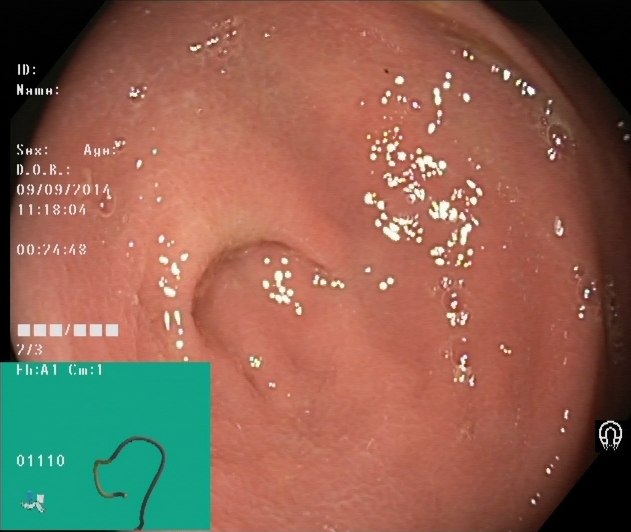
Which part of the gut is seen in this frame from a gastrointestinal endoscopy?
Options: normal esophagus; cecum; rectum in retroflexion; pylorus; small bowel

cecum